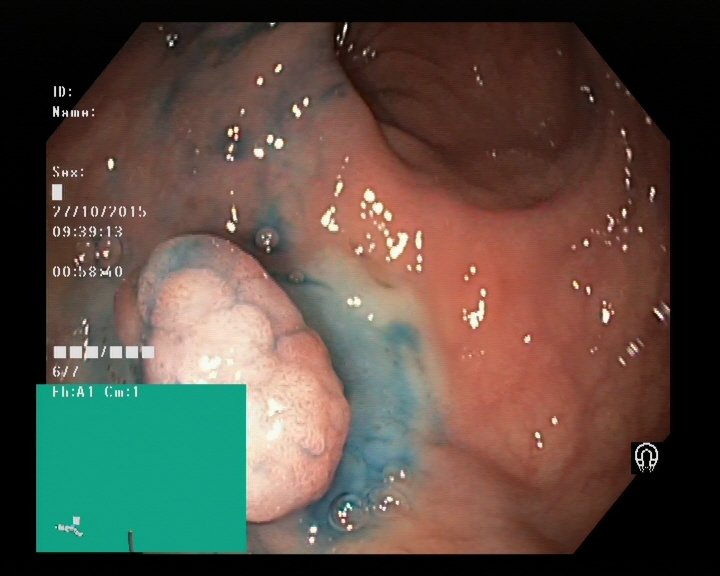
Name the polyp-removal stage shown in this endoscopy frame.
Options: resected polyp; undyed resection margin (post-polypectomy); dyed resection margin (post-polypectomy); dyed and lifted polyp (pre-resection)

dyed and lifted polyp (pre-resection)